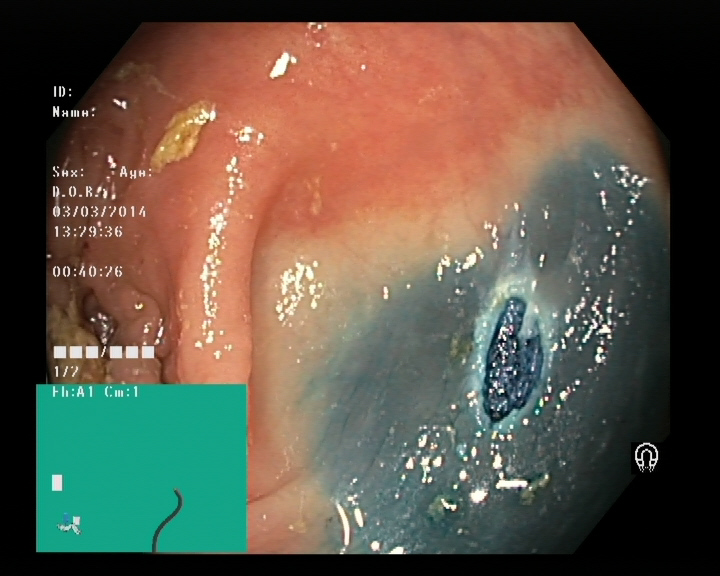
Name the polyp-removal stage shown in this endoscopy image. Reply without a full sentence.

dyed resection margin (post-polypectomy)